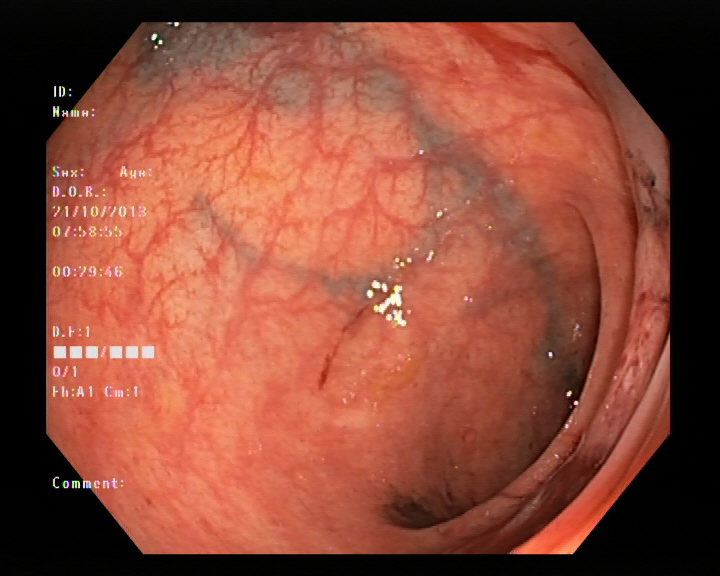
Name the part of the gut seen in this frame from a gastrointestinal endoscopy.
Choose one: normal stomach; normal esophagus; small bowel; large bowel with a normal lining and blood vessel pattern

large bowel with a normal lining and blood vessel pattern